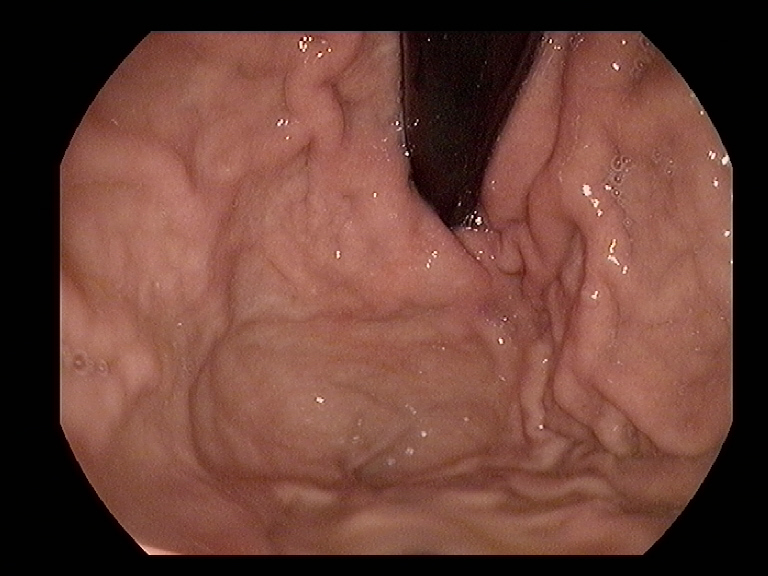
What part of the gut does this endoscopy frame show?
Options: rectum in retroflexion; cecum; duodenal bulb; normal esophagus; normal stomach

normal stomach